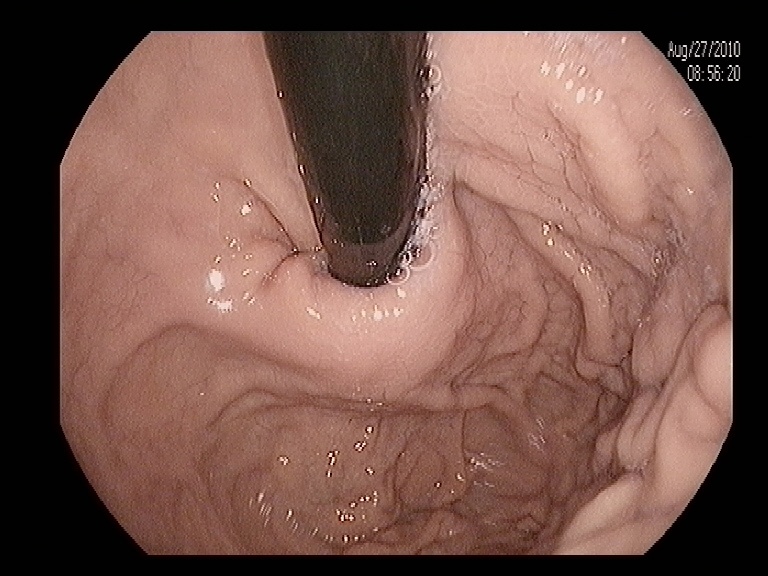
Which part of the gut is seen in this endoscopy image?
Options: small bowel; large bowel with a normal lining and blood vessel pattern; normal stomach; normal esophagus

normal stomach